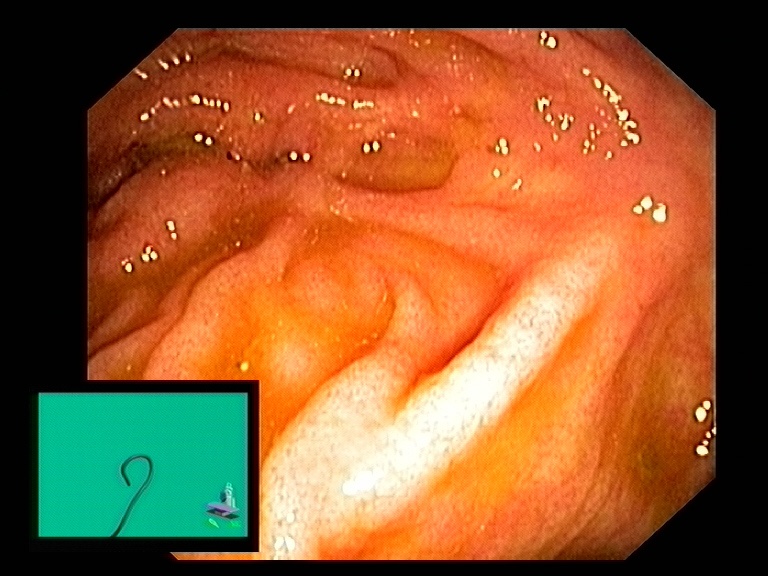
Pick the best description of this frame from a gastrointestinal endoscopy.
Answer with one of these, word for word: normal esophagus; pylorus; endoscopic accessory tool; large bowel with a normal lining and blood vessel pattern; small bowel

large bowel with a normal lining and blood vessel pattern